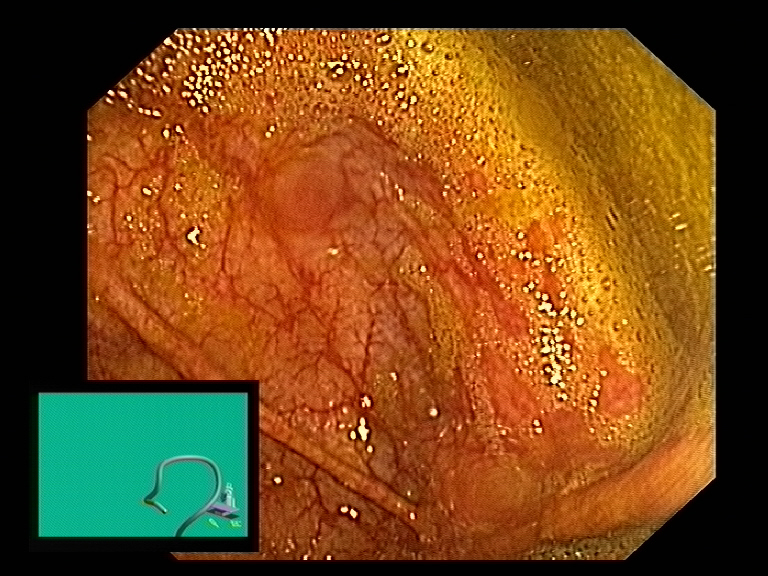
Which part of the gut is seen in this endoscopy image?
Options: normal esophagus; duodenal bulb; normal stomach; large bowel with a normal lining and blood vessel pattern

large bowel with a normal lining and blood vessel pattern